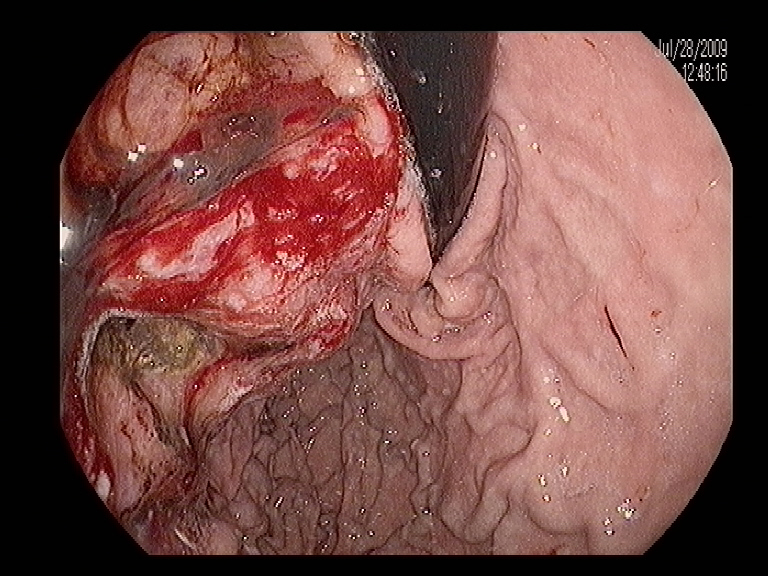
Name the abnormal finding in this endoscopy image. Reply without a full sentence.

blood in the lumen